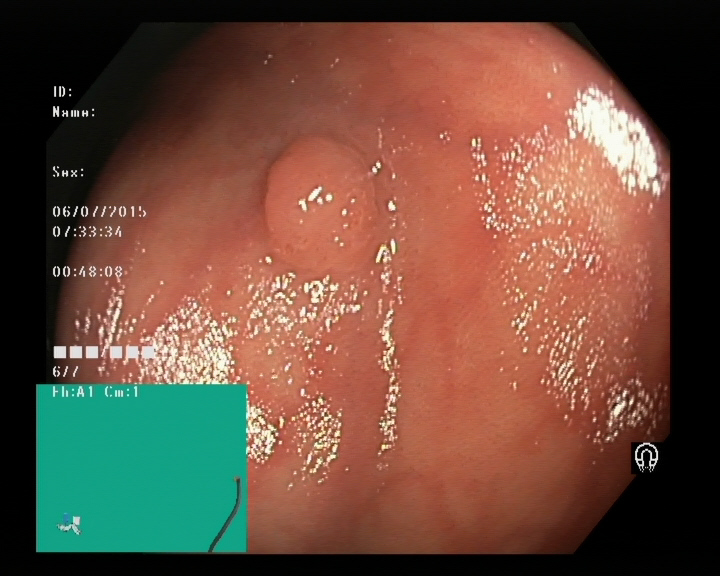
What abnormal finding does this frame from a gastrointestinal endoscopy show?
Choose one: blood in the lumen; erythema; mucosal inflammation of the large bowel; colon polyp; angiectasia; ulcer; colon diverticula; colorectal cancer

colon polyp